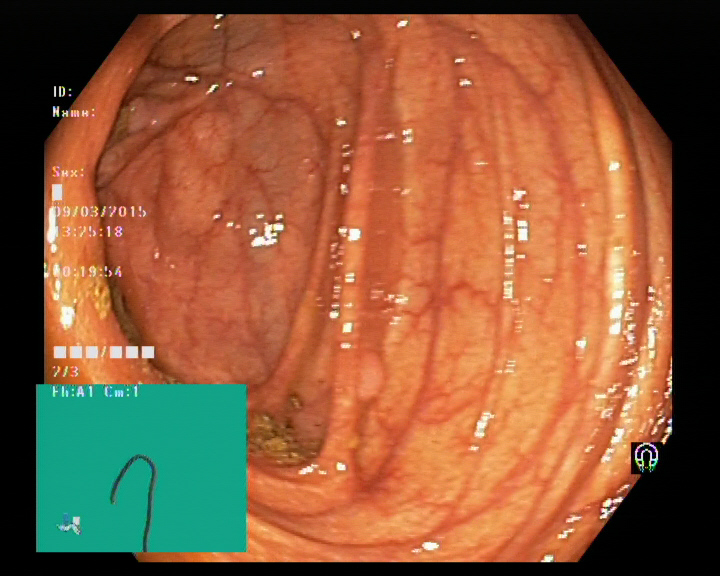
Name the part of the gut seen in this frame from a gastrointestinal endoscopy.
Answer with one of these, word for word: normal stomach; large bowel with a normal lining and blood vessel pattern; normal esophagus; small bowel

large bowel with a normal lining and blood vessel pattern